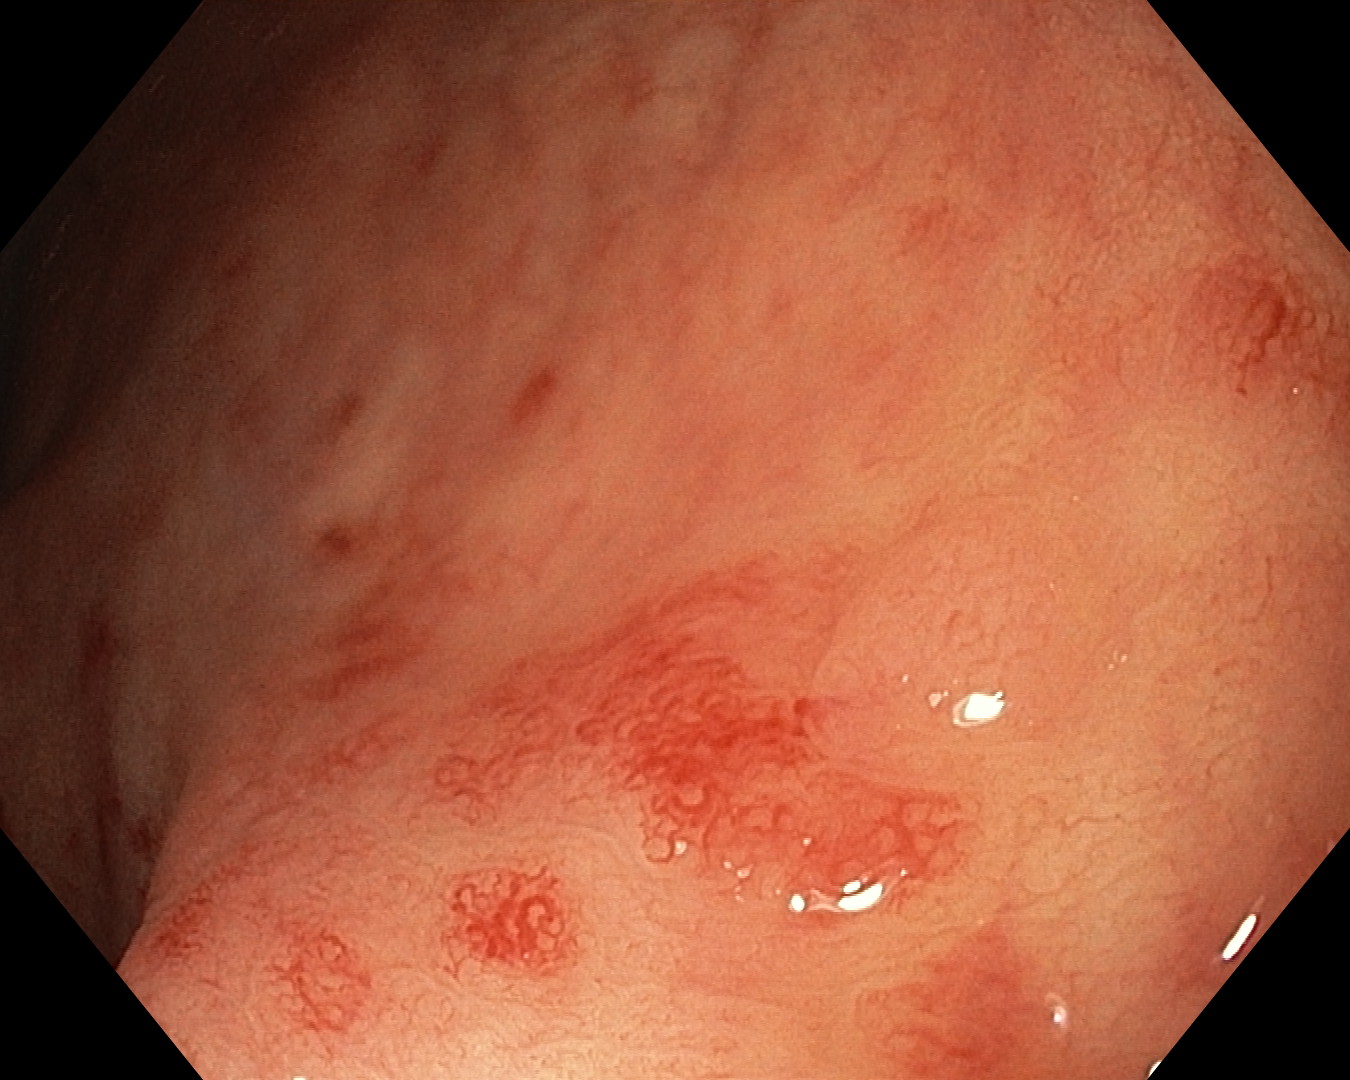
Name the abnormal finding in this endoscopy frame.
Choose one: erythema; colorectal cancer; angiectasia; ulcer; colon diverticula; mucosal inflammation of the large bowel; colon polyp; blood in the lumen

angiectasia